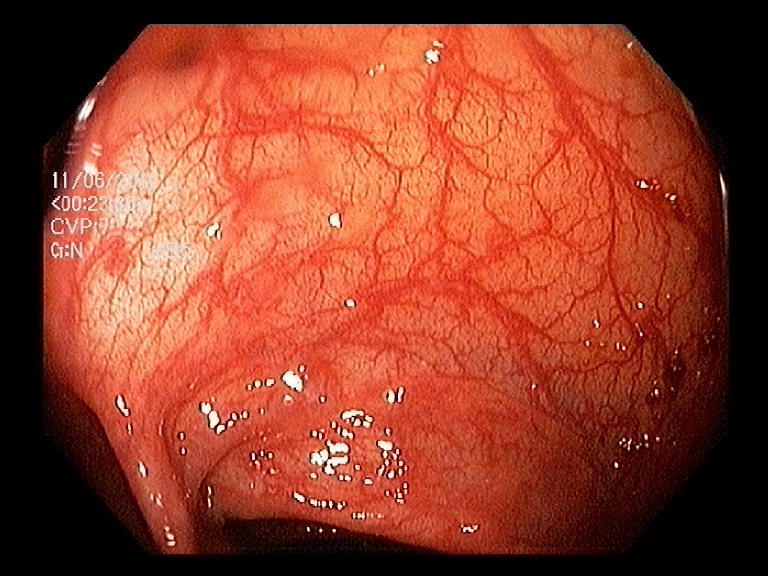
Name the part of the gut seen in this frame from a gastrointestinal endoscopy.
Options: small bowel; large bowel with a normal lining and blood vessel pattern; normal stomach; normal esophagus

large bowel with a normal lining and blood vessel pattern